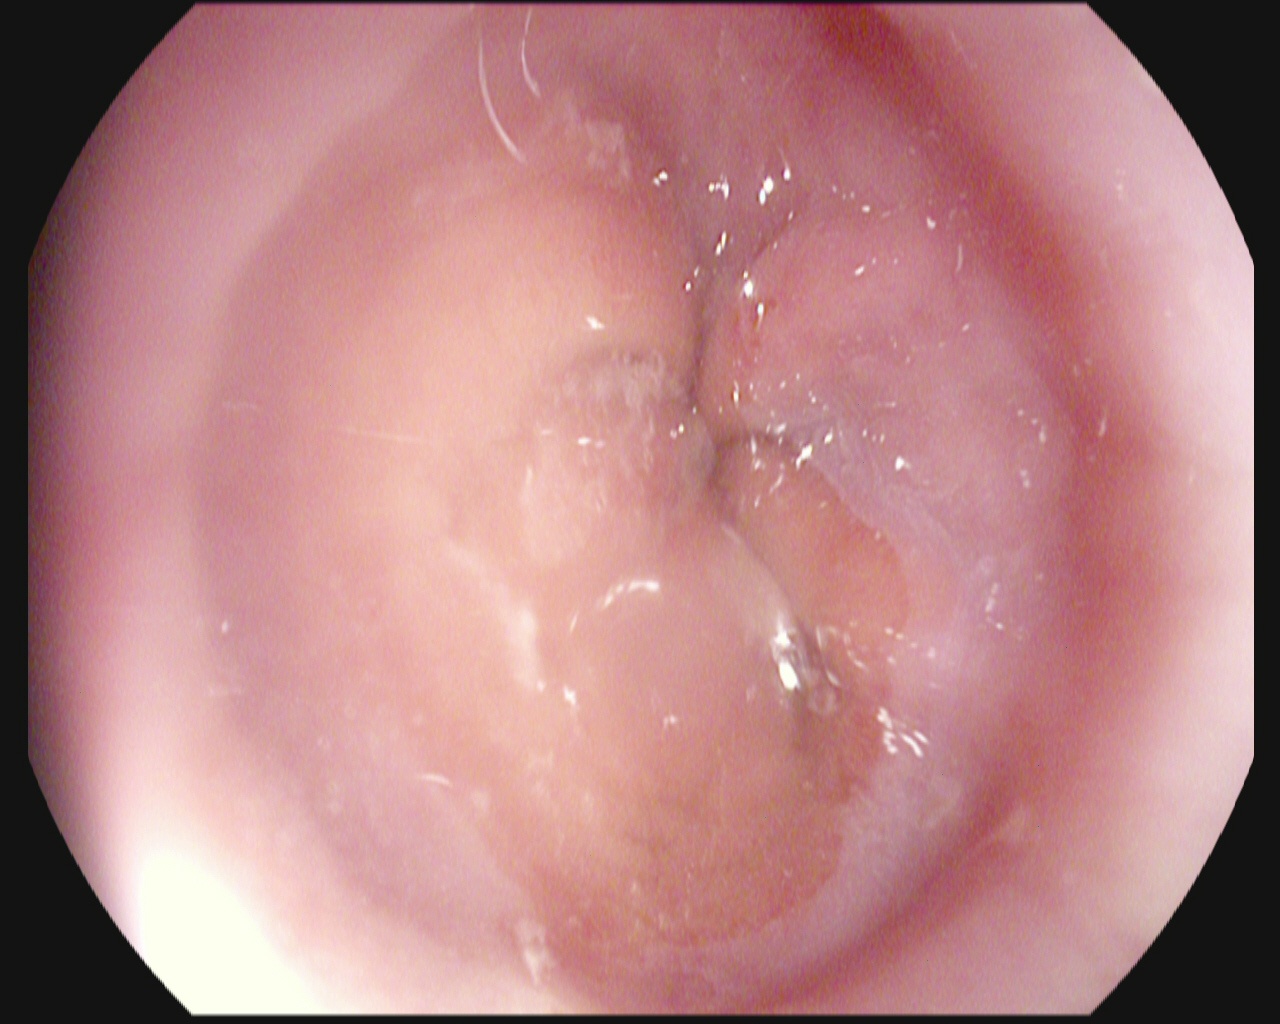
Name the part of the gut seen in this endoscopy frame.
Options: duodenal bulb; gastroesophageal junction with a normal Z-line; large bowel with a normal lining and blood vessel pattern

gastroesophageal junction with a normal Z-line